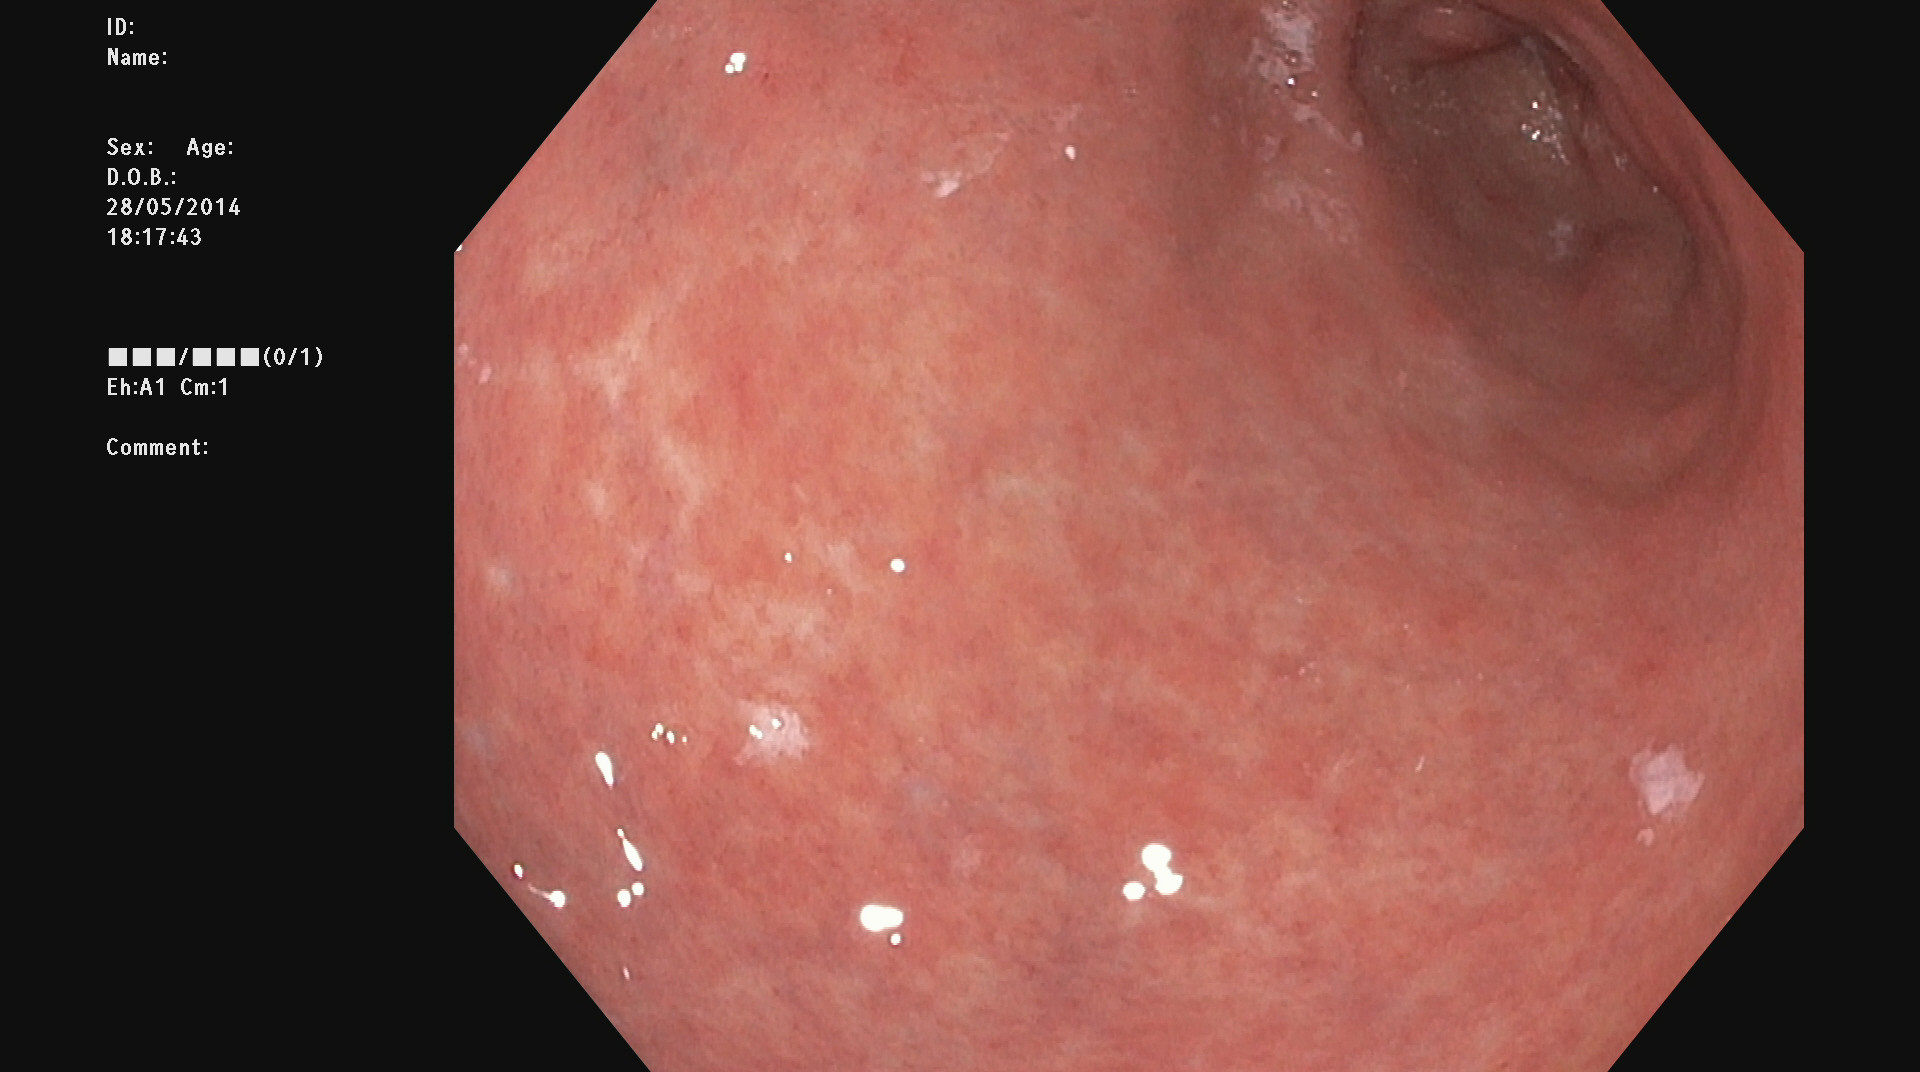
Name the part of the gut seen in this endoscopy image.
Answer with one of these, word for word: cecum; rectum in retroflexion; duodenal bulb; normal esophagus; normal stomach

normal stomach